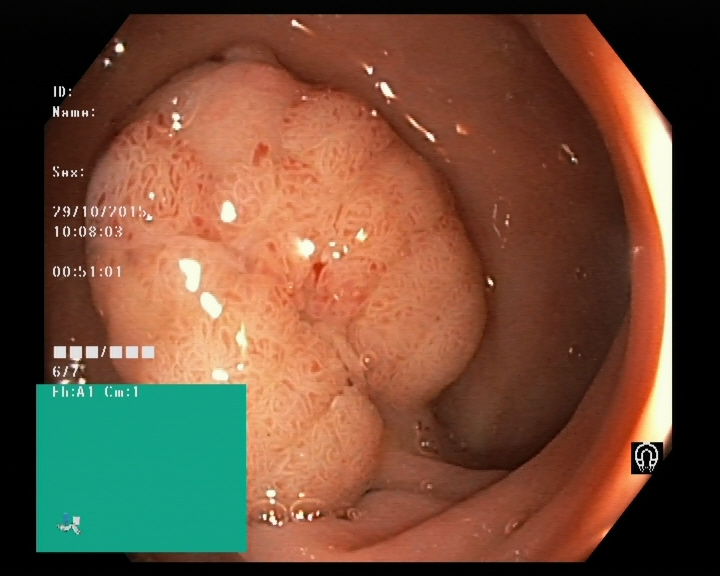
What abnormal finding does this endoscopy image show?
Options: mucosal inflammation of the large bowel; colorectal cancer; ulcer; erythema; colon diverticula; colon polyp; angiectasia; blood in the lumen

colon polyp